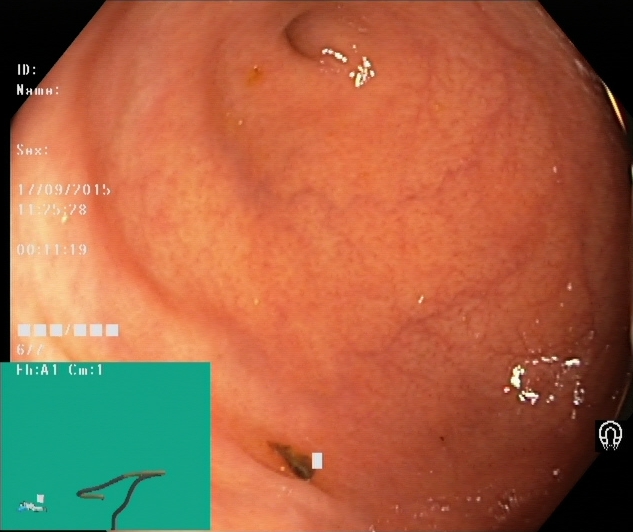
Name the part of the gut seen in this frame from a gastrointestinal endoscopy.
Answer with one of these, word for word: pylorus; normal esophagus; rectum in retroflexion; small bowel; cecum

cecum